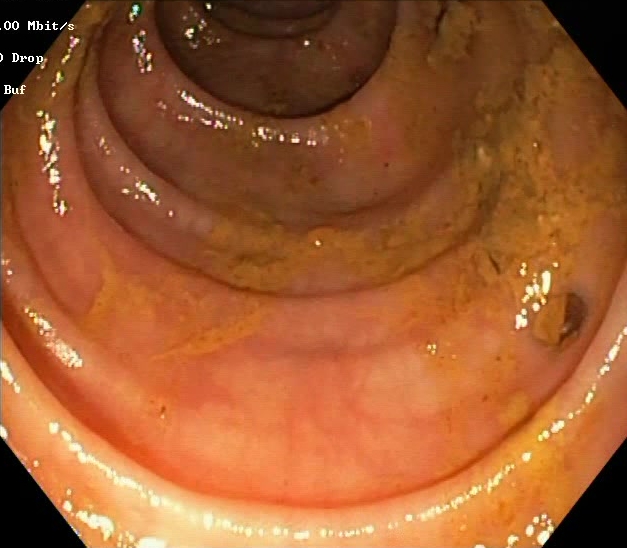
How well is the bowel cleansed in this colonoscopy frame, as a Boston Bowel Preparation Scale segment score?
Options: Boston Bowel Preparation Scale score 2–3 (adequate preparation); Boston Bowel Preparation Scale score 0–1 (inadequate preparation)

Boston Bowel Preparation Scale score 0–1 (inadequate preparation)